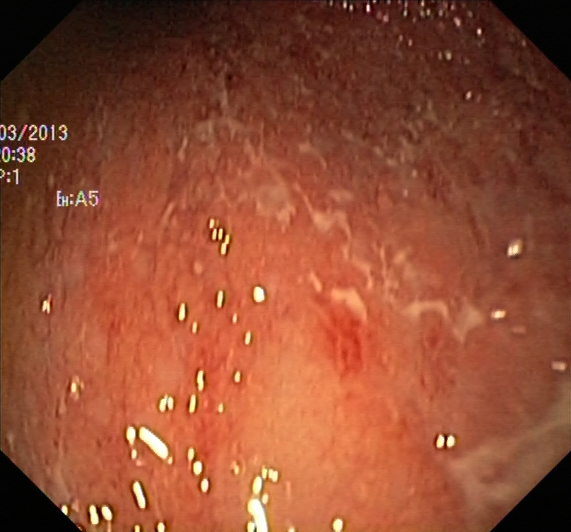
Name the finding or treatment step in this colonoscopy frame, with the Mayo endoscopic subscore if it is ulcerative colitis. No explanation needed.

ulcerative colitis, Mayo endoscopic subscore 2